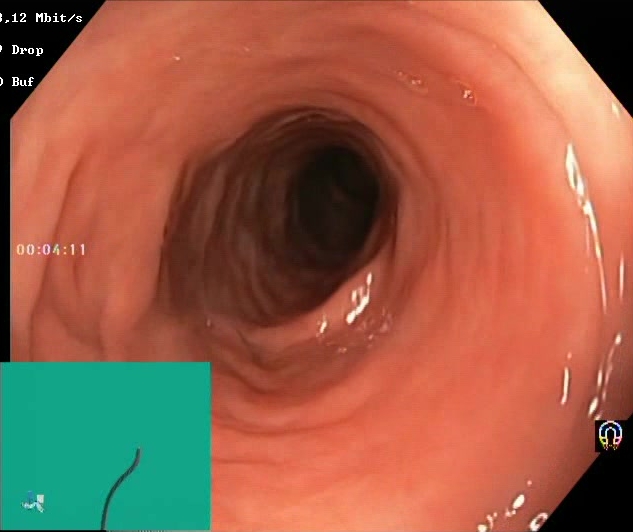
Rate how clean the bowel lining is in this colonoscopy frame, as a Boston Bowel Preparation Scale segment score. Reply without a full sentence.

Boston Bowel Preparation Scale score 2–3 (adequate preparation)